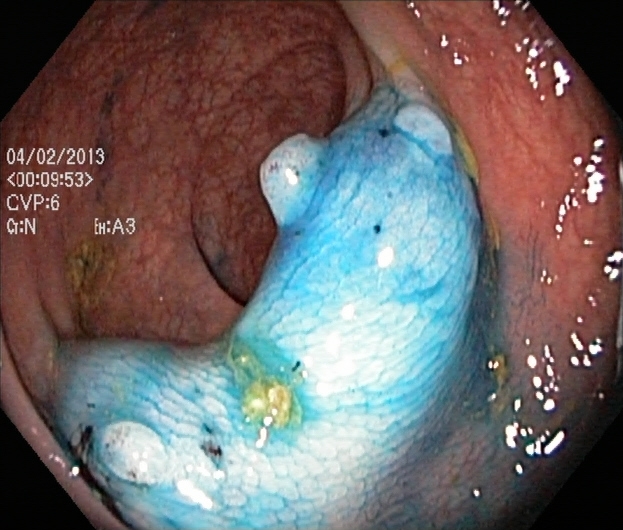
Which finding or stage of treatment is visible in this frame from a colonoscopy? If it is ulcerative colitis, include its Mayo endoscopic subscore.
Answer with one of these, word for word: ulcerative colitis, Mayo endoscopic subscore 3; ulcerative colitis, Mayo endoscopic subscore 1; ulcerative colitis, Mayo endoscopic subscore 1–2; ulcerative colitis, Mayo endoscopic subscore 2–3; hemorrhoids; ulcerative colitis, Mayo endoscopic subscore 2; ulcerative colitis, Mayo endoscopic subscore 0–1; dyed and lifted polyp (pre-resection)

dyed and lifted polyp (pre-resection)